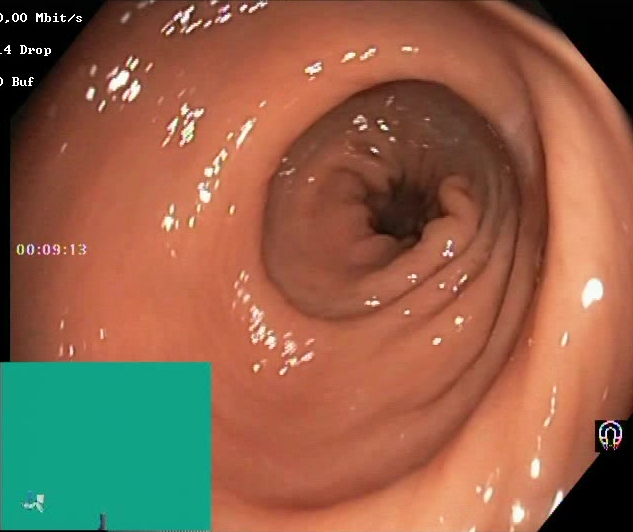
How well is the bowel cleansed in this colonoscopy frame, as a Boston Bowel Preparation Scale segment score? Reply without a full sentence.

Boston Bowel Preparation Scale score 2–3 (adequate preparation)